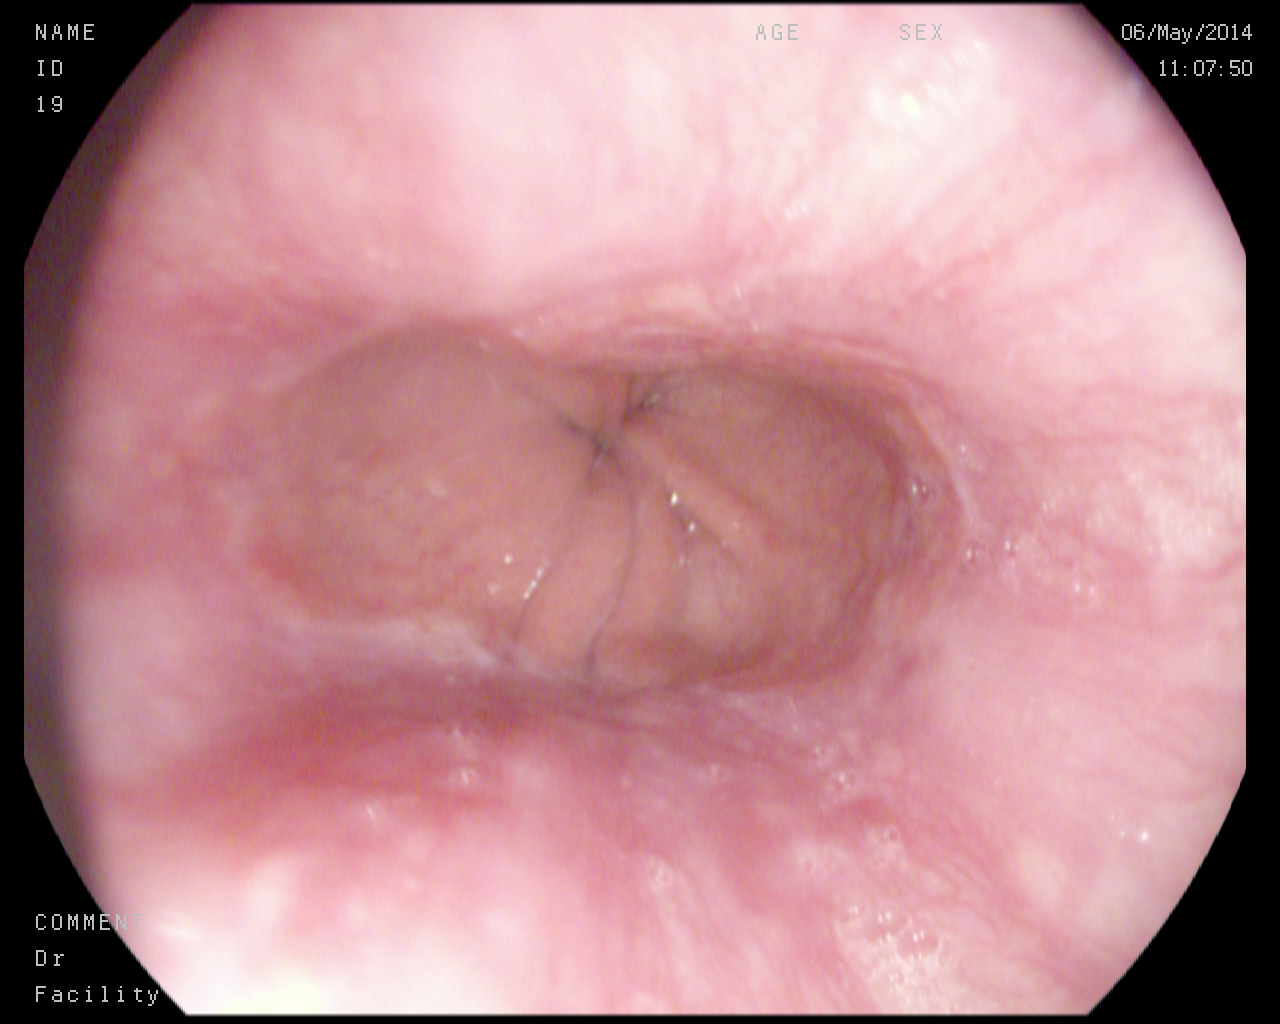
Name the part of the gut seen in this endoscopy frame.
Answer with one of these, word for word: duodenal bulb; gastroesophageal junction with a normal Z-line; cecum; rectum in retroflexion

gastroesophageal junction with a normal Z-line